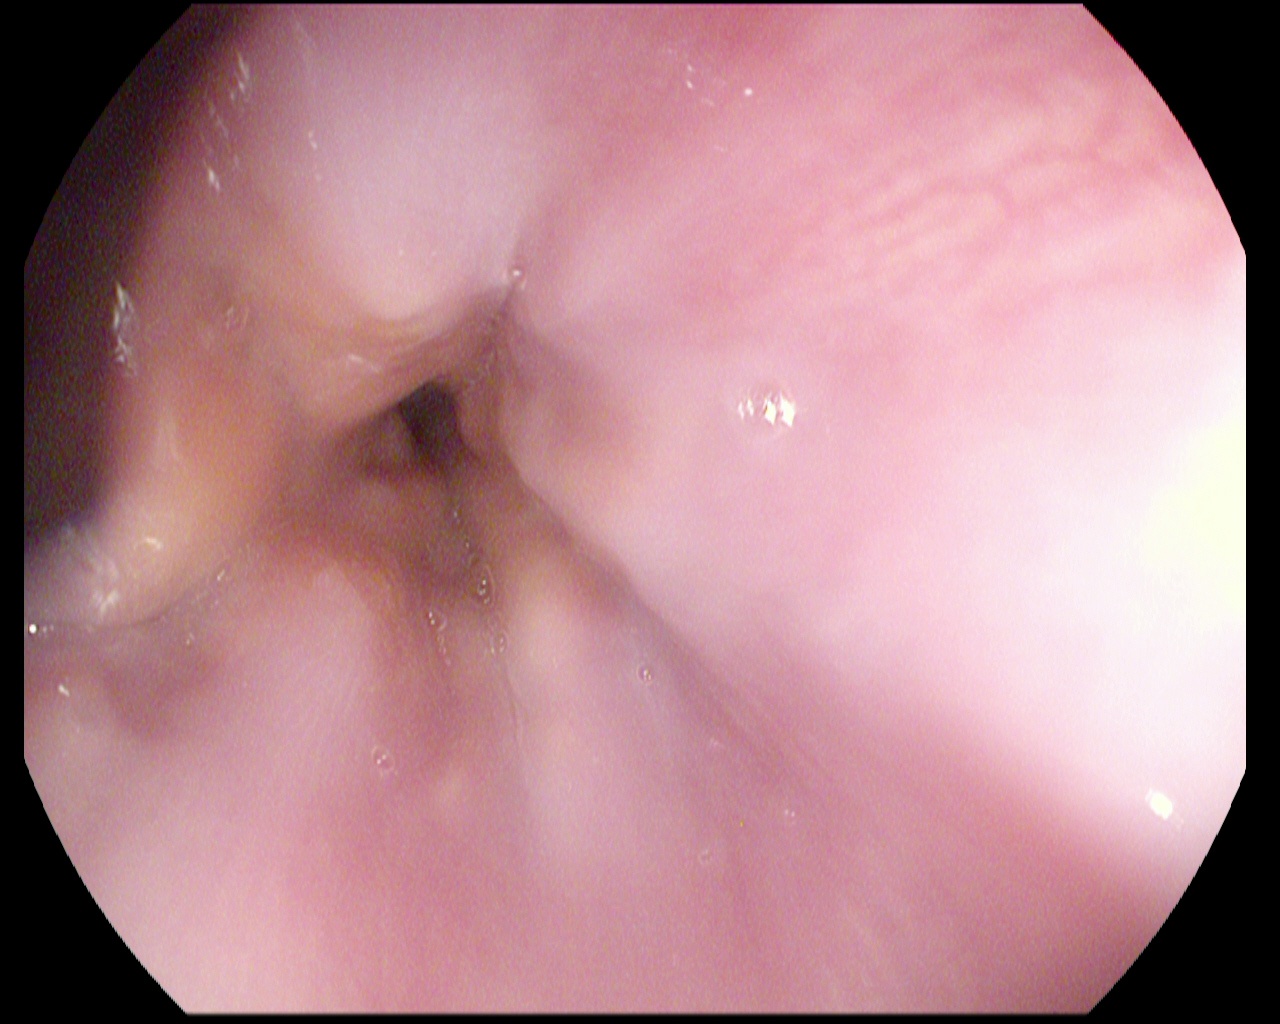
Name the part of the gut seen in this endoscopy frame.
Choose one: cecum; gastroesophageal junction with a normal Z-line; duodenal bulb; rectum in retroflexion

gastroesophageal junction with a normal Z-line